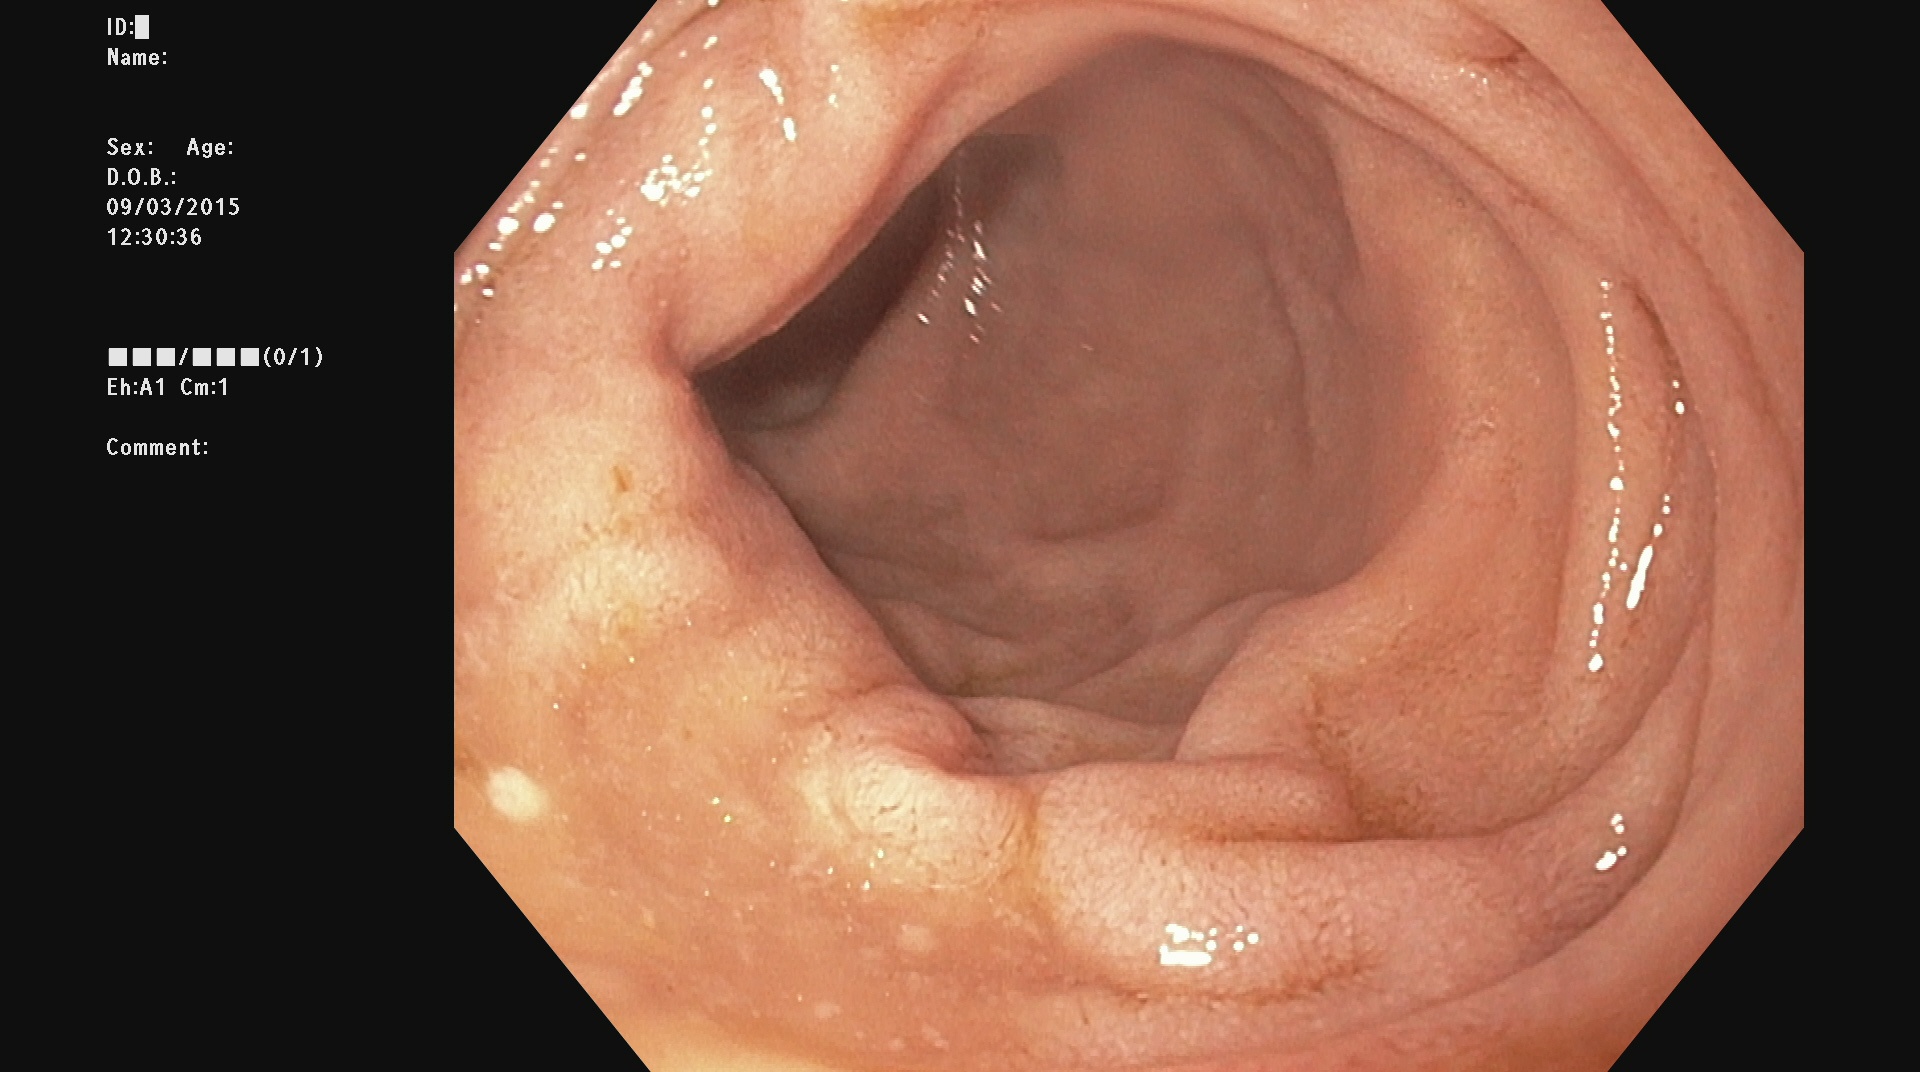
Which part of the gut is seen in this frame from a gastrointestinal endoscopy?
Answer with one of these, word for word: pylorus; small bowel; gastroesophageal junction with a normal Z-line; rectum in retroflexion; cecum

small bowel